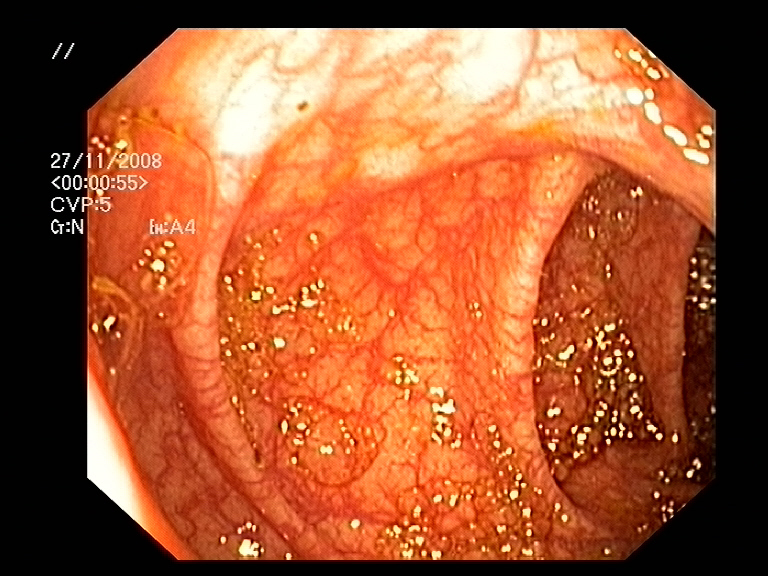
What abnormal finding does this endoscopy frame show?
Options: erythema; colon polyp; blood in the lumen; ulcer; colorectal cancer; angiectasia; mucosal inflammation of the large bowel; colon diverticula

colon polyp